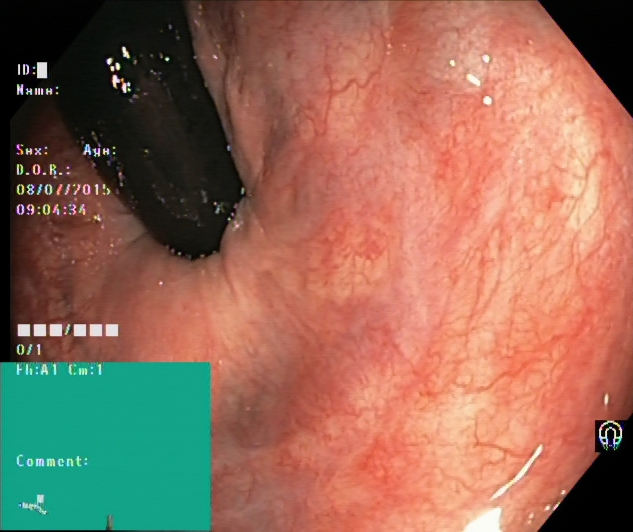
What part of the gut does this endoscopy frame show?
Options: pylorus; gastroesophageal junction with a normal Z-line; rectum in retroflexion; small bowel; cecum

rectum in retroflexion